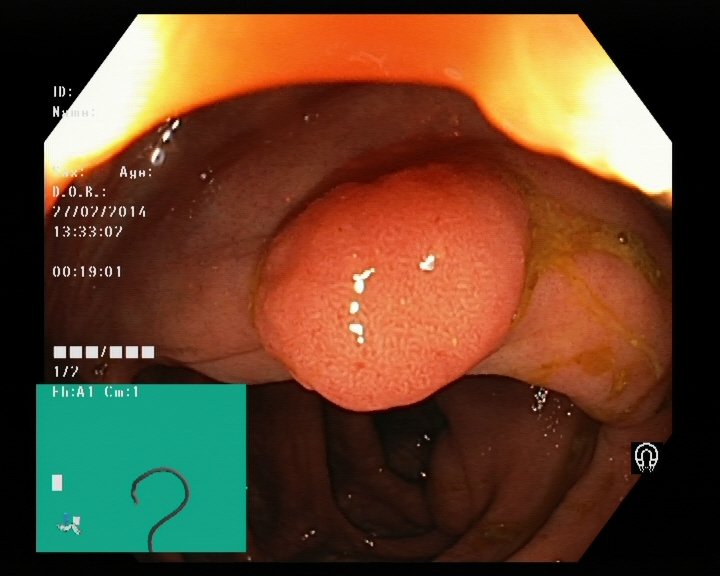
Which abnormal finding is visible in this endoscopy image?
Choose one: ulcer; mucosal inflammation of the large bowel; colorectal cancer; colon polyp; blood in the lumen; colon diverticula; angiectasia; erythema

colon polyp